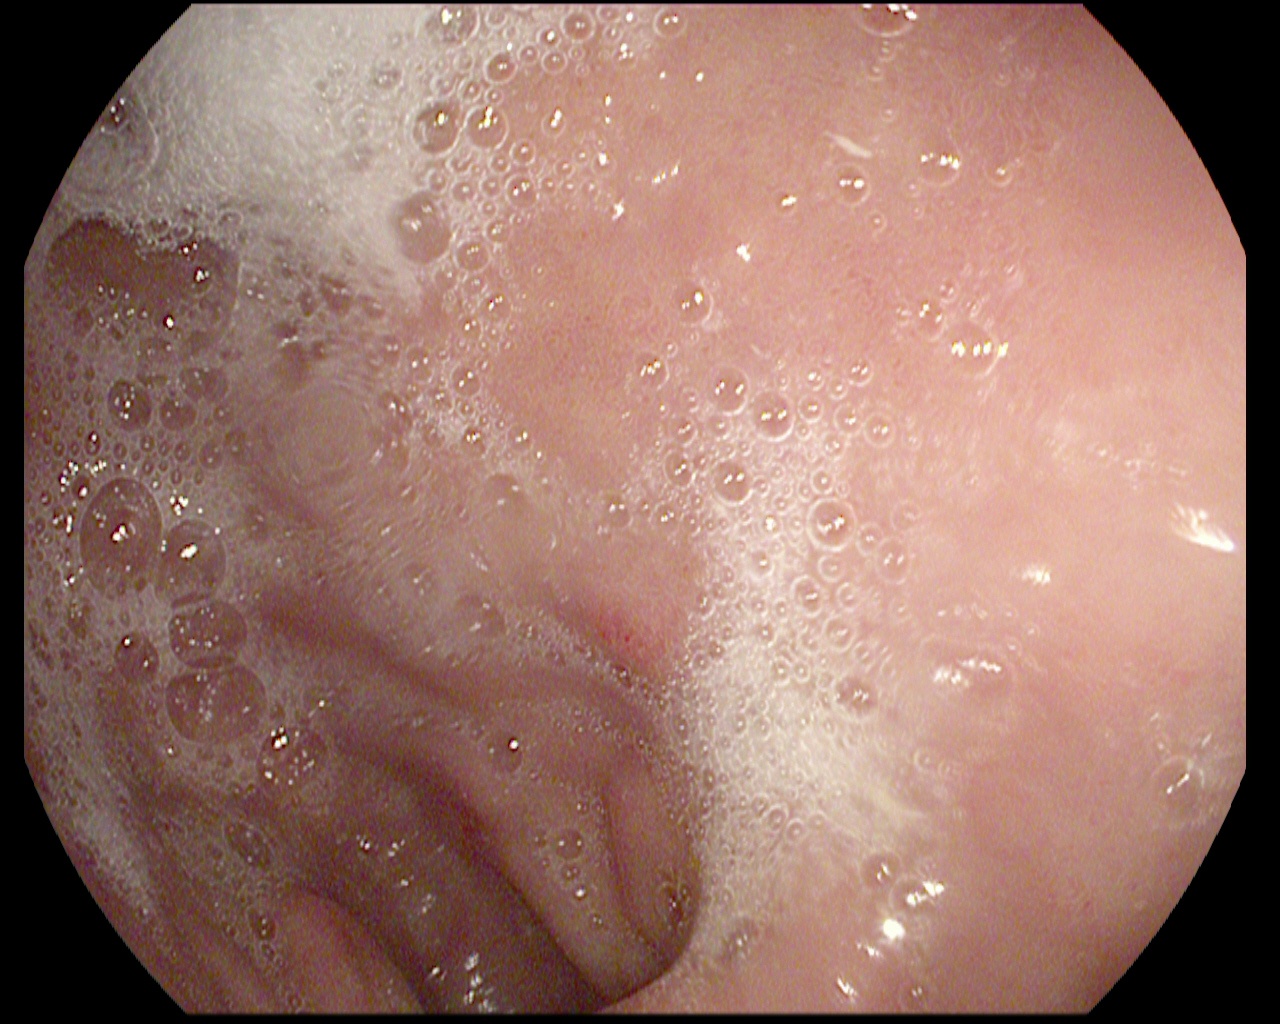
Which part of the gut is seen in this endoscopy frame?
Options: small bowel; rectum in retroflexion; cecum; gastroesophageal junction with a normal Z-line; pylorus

small bowel